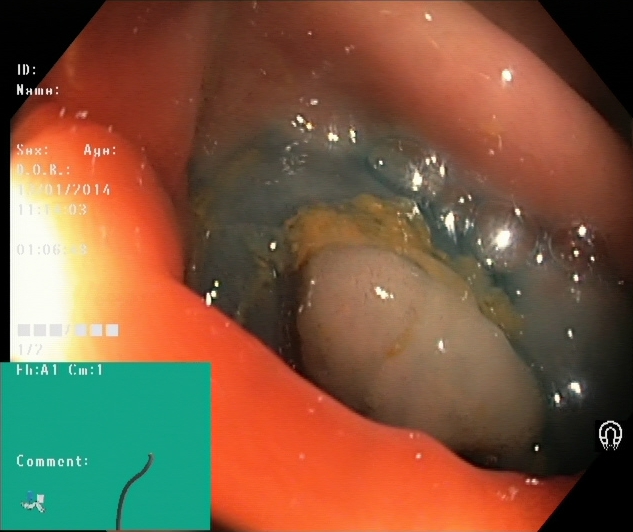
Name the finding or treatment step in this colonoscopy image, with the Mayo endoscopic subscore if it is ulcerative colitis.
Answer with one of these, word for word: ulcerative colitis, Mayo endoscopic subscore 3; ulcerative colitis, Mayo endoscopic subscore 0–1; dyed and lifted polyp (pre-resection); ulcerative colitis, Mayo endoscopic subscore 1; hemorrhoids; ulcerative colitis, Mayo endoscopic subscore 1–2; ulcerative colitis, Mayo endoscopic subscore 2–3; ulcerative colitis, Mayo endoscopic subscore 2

dyed and lifted polyp (pre-resection)